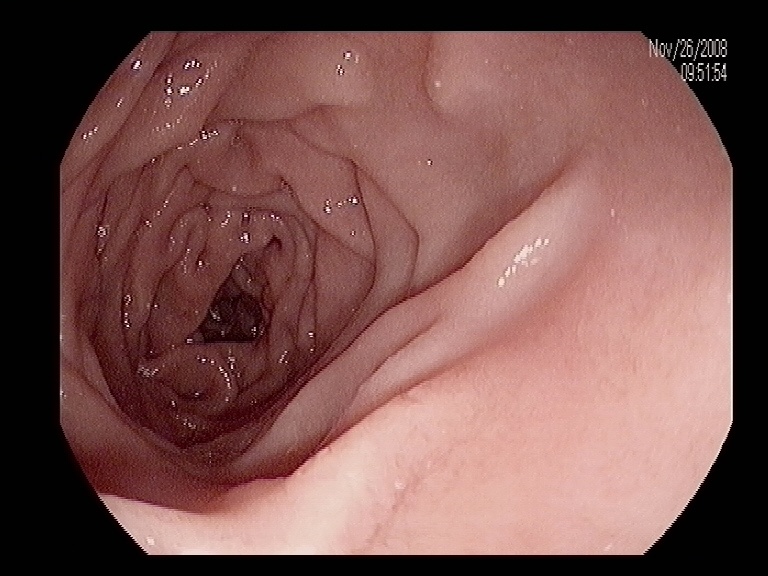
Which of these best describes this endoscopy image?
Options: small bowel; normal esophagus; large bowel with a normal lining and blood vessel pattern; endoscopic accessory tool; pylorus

small bowel